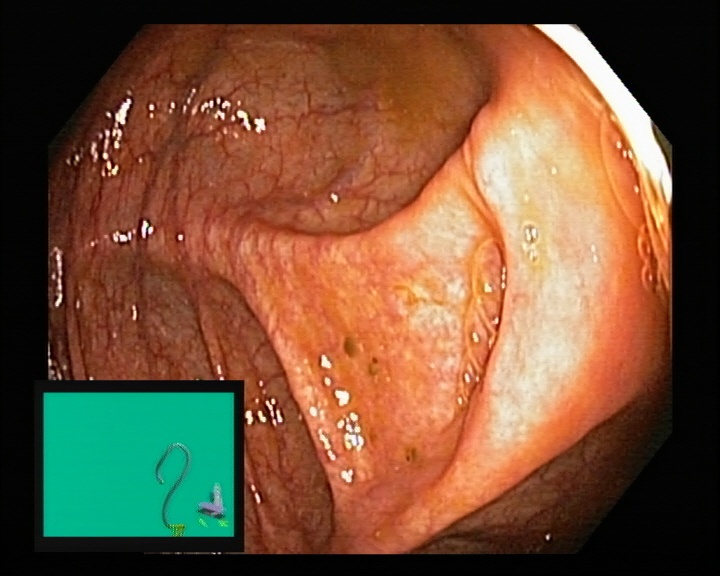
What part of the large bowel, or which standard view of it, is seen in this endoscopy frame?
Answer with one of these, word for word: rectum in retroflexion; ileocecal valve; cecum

cecum